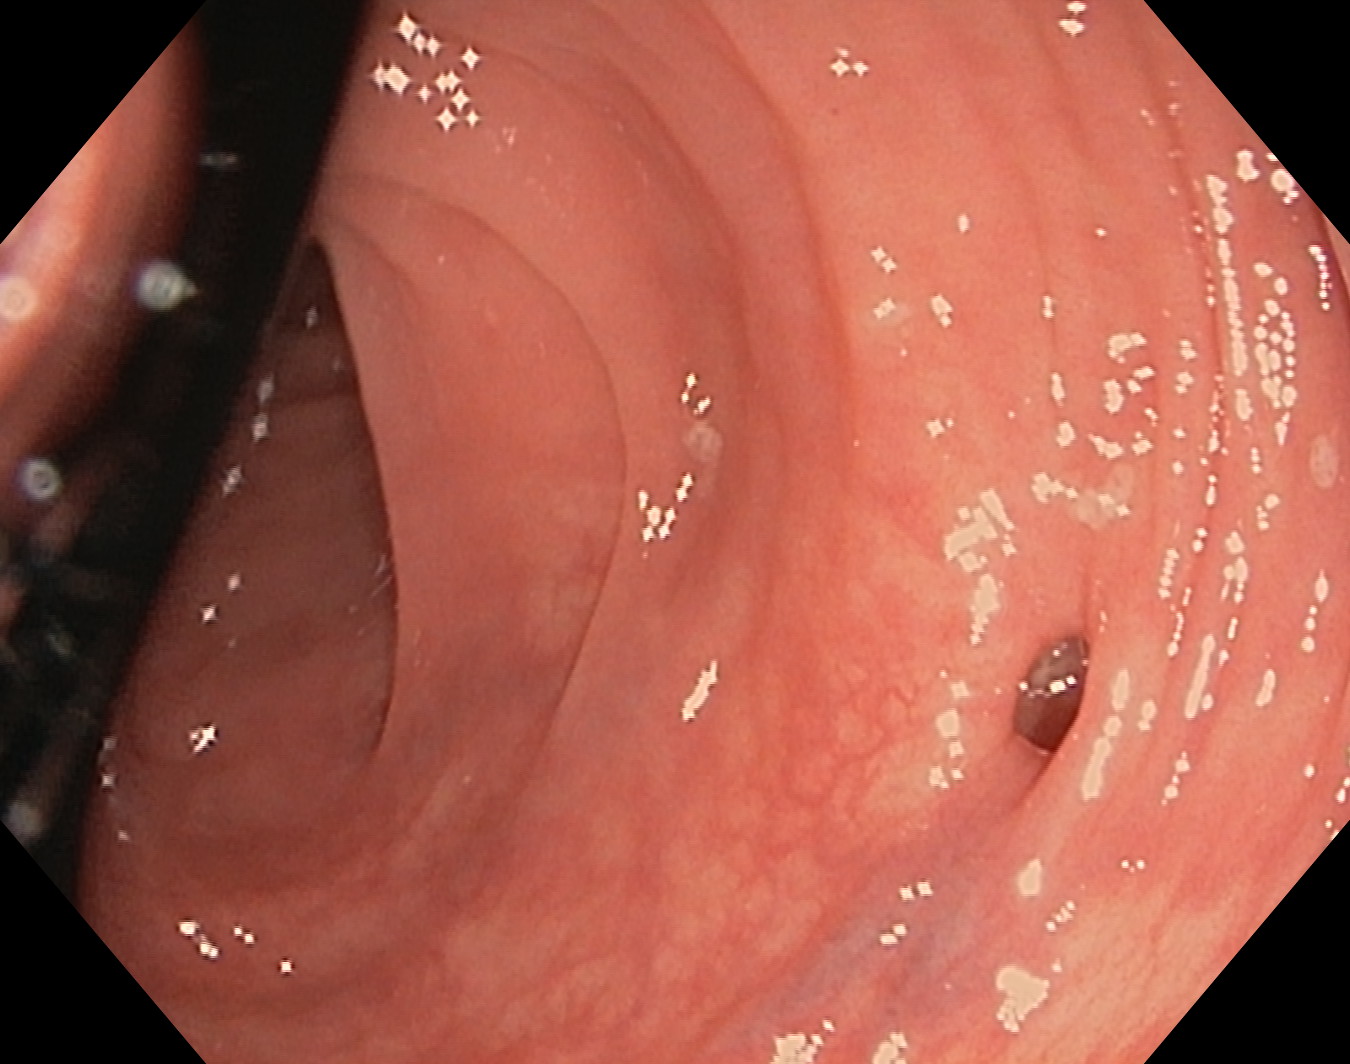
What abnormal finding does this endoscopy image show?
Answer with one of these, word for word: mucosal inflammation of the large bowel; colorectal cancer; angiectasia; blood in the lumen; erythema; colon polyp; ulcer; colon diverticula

colon diverticula